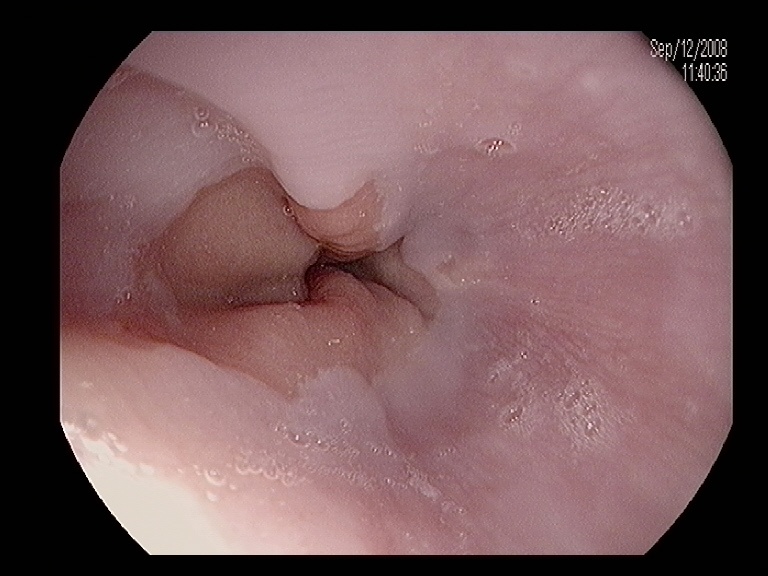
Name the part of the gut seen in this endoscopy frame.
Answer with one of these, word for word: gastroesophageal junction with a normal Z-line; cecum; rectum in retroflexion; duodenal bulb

gastroesophageal junction with a normal Z-line